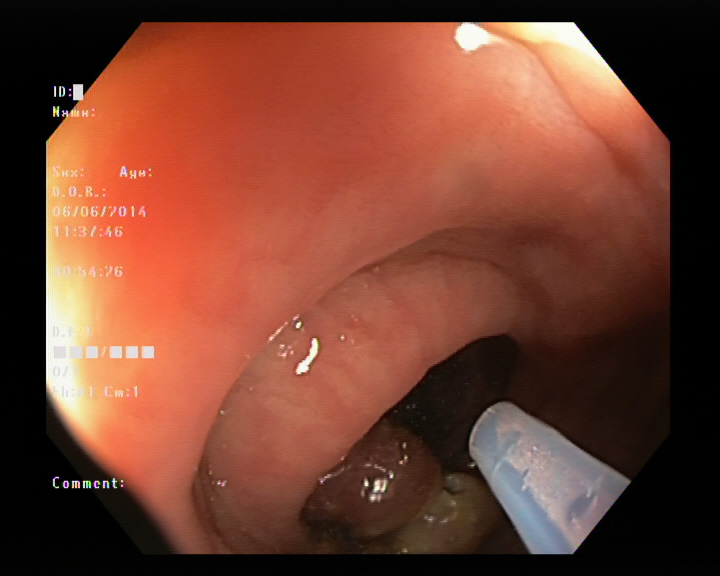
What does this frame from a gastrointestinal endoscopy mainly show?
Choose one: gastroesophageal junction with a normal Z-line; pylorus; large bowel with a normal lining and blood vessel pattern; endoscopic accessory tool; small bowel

endoscopic accessory tool